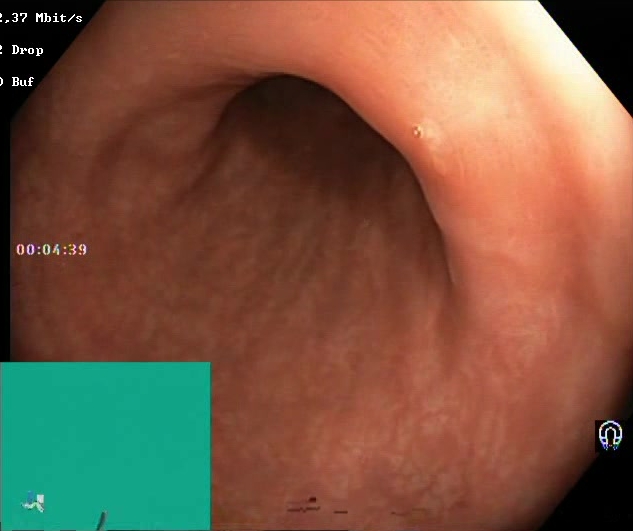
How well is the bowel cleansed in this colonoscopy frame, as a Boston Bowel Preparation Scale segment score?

Boston Bowel Preparation Scale score 2–3 (adequate preparation)